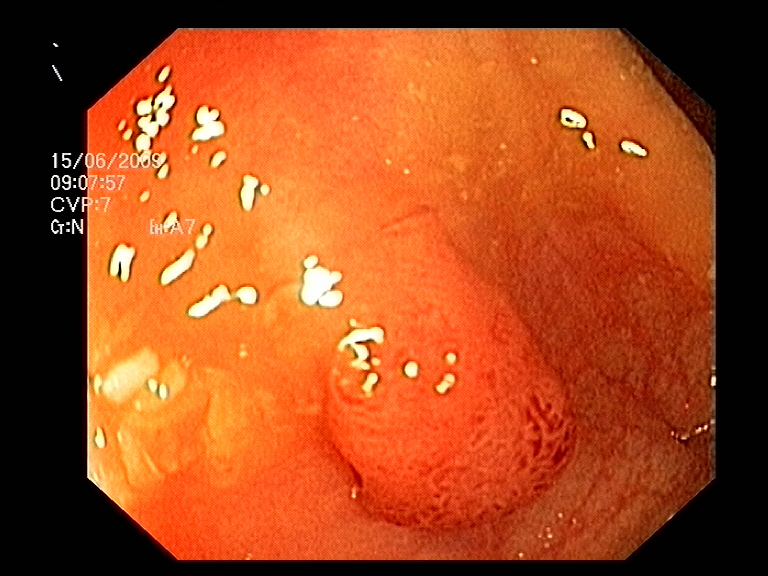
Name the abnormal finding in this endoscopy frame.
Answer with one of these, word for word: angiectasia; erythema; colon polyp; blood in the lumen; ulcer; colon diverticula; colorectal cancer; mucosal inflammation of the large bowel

colon polyp